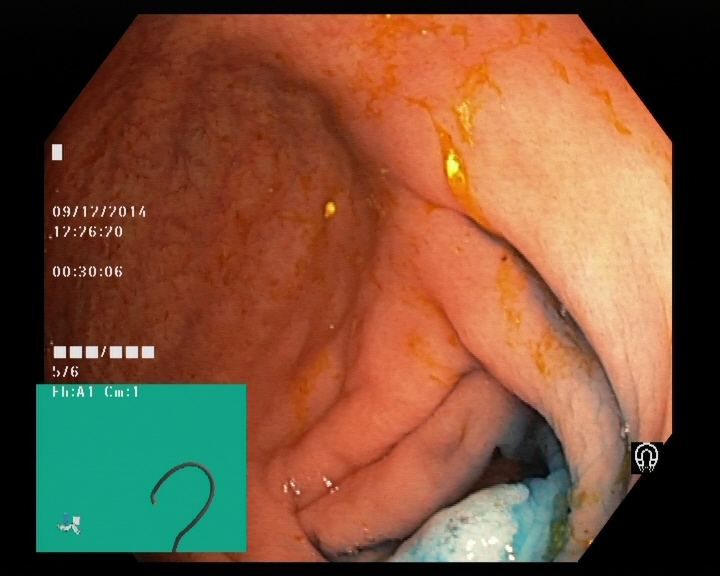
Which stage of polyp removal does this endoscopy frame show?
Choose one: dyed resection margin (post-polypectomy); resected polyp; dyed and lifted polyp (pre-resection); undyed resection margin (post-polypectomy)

dyed and lifted polyp (pre-resection)